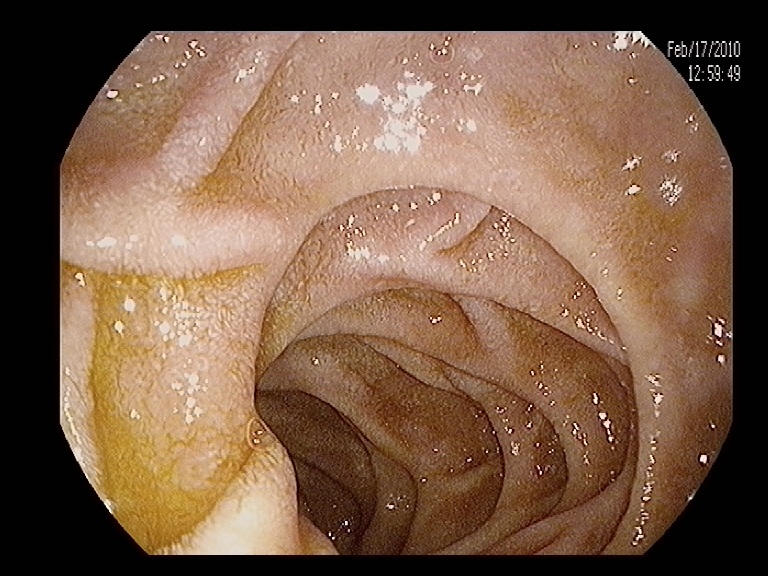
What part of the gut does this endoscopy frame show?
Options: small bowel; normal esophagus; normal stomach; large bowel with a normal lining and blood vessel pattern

small bowel